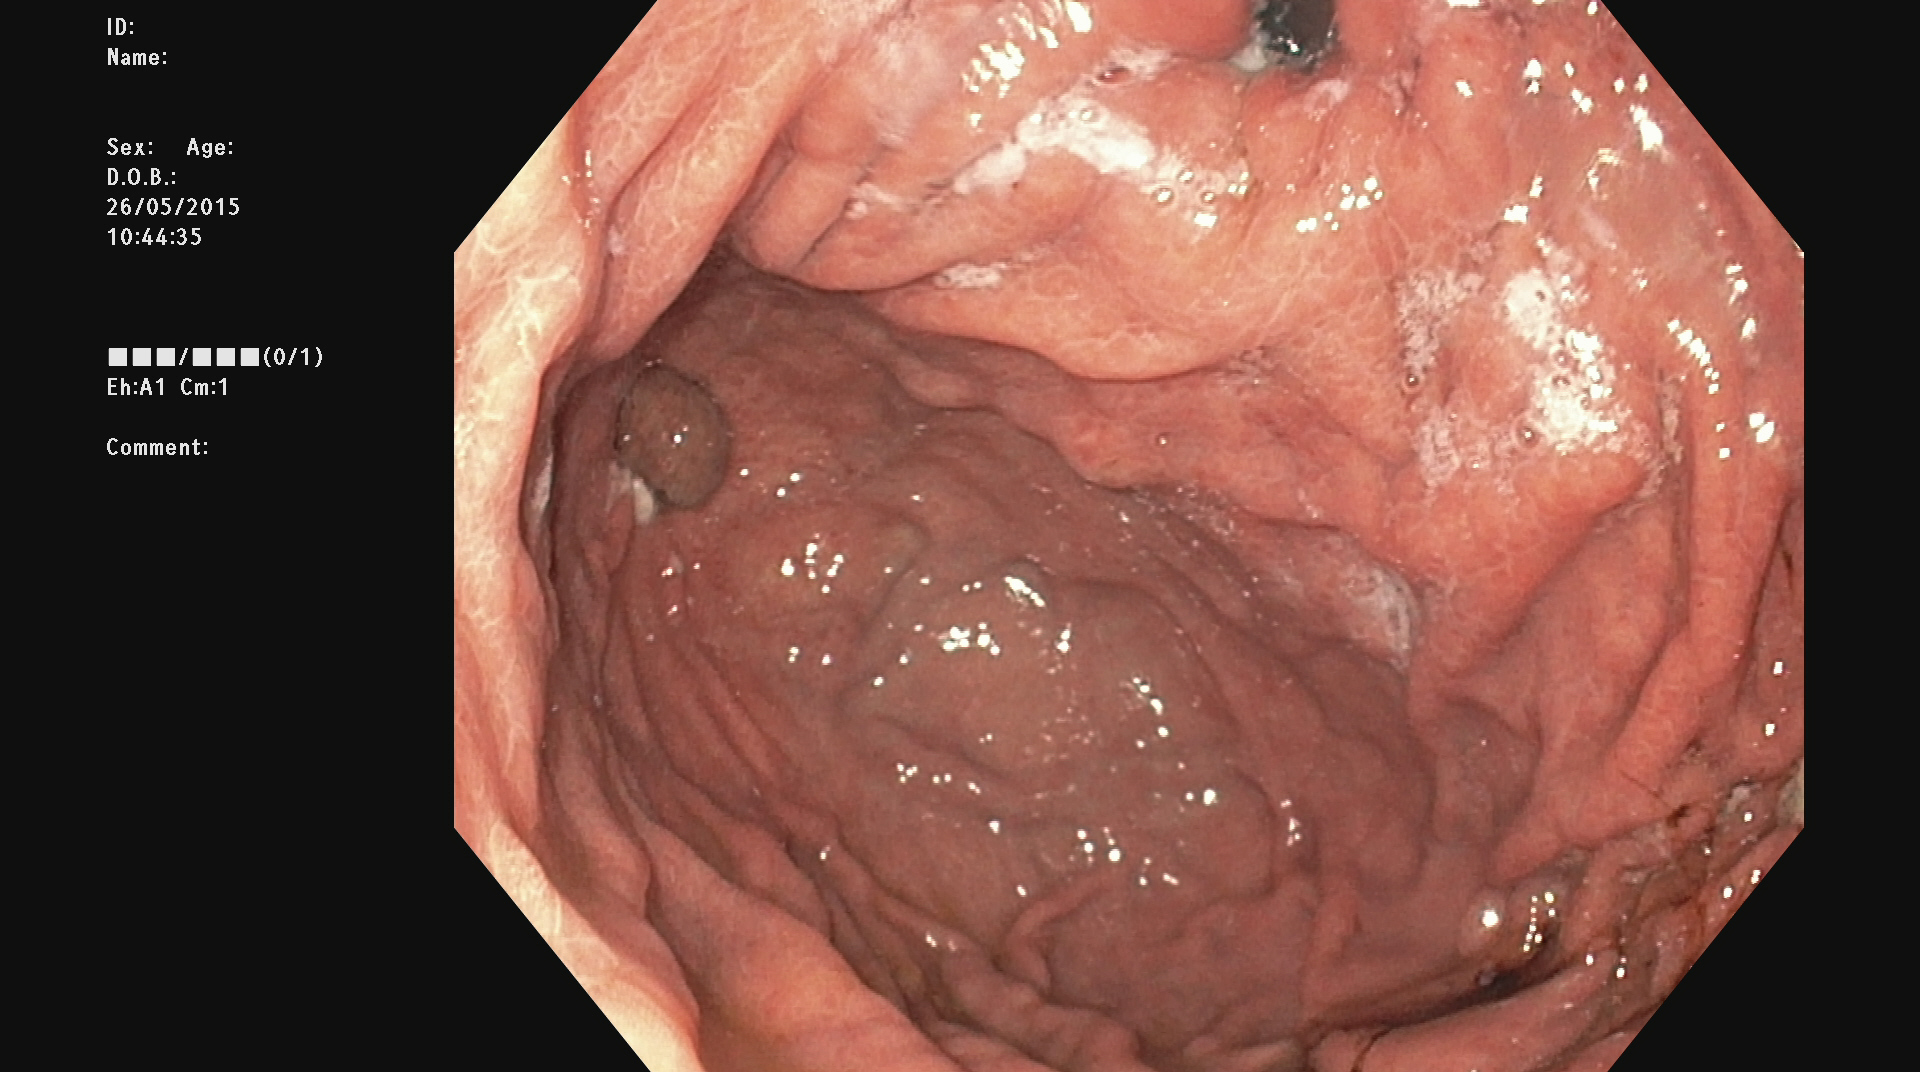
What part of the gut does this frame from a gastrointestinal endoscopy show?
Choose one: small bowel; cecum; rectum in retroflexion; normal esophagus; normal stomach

normal stomach